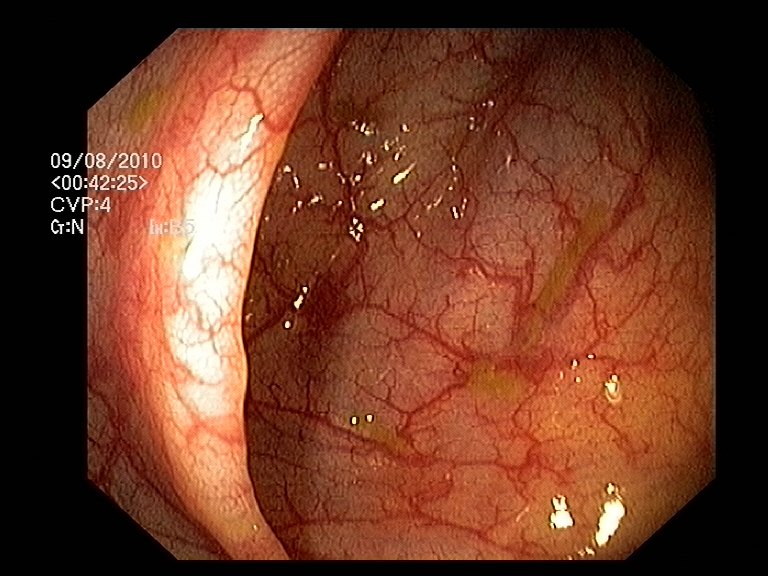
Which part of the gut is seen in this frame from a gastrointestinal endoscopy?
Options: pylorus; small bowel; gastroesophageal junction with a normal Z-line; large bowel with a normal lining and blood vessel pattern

large bowel with a normal lining and blood vessel pattern